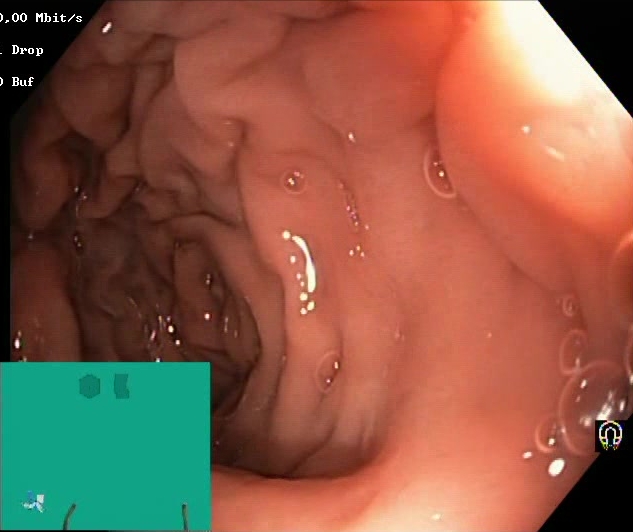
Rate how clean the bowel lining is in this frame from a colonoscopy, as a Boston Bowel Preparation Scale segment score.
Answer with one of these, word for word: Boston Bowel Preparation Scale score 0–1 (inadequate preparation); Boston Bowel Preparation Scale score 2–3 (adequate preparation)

Boston Bowel Preparation Scale score 2–3 (adequate preparation)